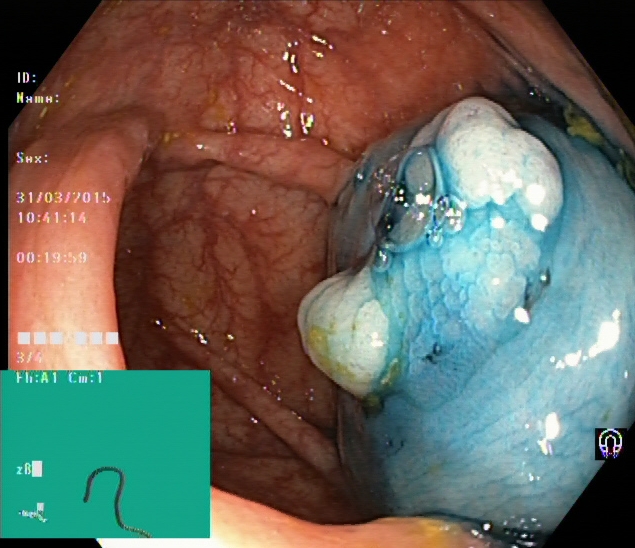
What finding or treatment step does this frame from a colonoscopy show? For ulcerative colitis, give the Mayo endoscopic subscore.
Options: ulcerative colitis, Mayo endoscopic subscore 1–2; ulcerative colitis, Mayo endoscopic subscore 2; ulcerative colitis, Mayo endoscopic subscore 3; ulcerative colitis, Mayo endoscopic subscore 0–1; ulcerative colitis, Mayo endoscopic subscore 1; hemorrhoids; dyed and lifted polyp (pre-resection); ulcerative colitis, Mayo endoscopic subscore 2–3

dyed and lifted polyp (pre-resection)